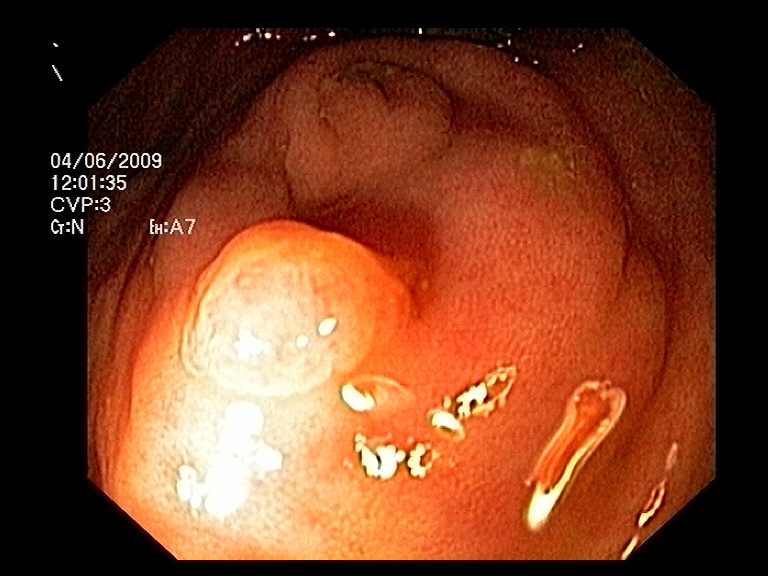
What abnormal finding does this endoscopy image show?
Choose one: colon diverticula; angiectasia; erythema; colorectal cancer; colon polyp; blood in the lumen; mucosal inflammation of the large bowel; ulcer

colon polyp